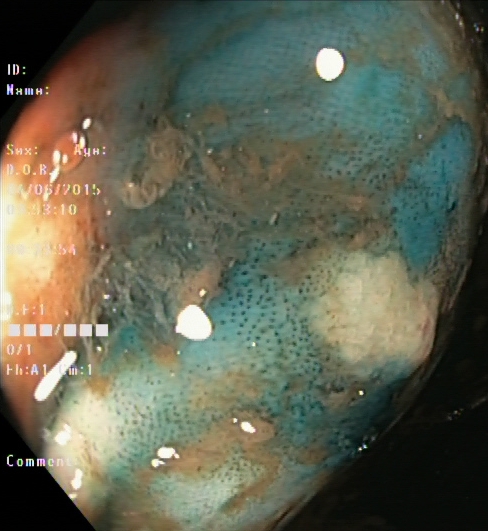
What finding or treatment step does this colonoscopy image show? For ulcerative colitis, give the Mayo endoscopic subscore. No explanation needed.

dyed and lifted polyp (pre-resection)